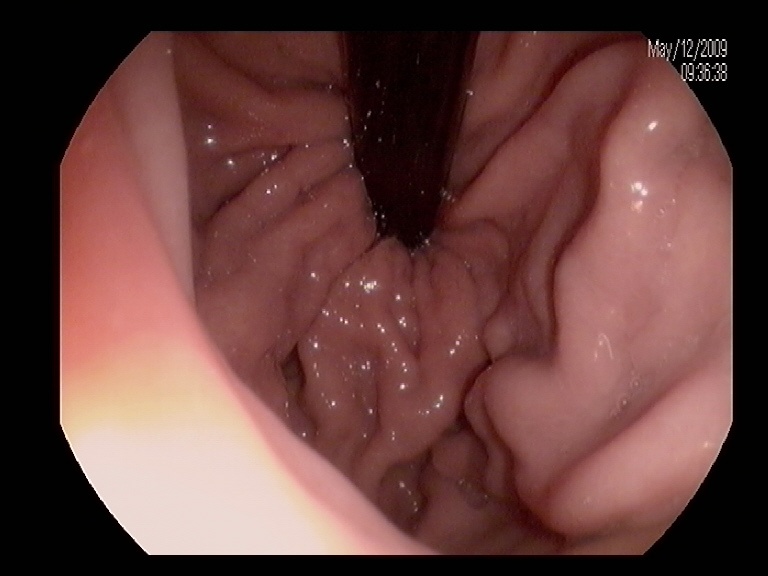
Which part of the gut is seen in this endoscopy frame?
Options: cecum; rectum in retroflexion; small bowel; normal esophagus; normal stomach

normal stomach